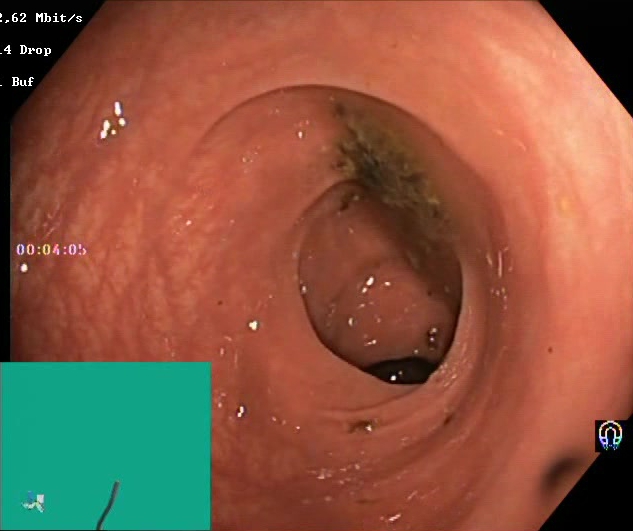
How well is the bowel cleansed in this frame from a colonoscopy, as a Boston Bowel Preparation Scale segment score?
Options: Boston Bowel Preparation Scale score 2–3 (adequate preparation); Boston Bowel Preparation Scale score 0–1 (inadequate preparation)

Boston Bowel Preparation Scale score 0–1 (inadequate preparation)